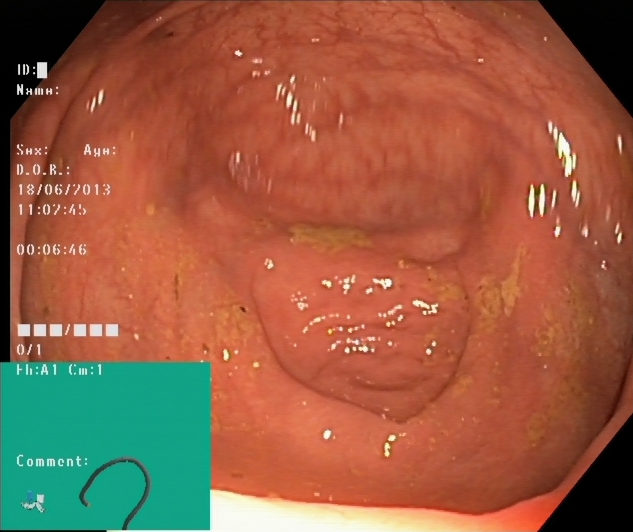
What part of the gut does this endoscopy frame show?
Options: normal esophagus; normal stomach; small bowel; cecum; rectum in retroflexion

cecum